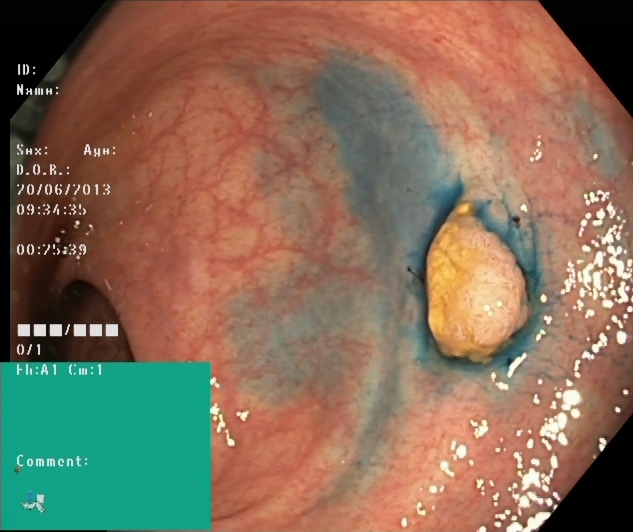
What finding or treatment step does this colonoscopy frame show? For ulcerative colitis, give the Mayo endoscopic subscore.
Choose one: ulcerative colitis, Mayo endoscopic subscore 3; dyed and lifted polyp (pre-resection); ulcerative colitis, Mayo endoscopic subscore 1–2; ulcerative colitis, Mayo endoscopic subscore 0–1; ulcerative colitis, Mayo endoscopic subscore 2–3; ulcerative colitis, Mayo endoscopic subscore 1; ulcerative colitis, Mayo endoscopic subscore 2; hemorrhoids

dyed and lifted polyp (pre-resection)